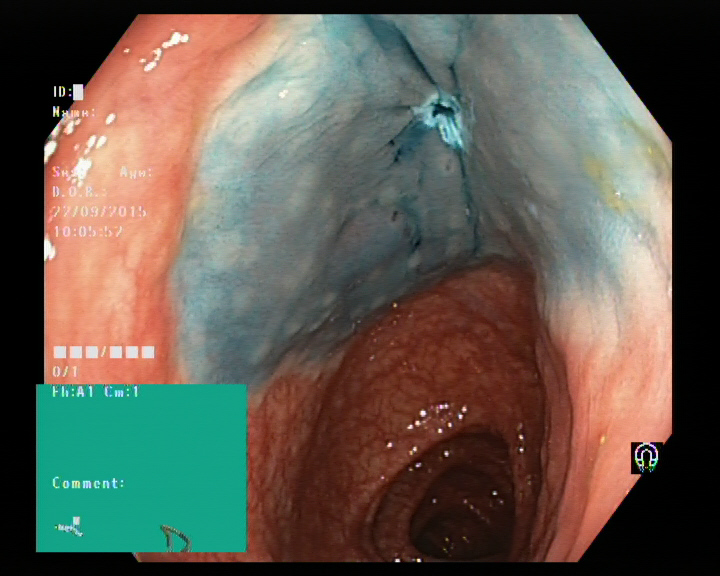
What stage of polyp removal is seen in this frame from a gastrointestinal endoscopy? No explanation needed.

dyed resection margin (post-polypectomy)